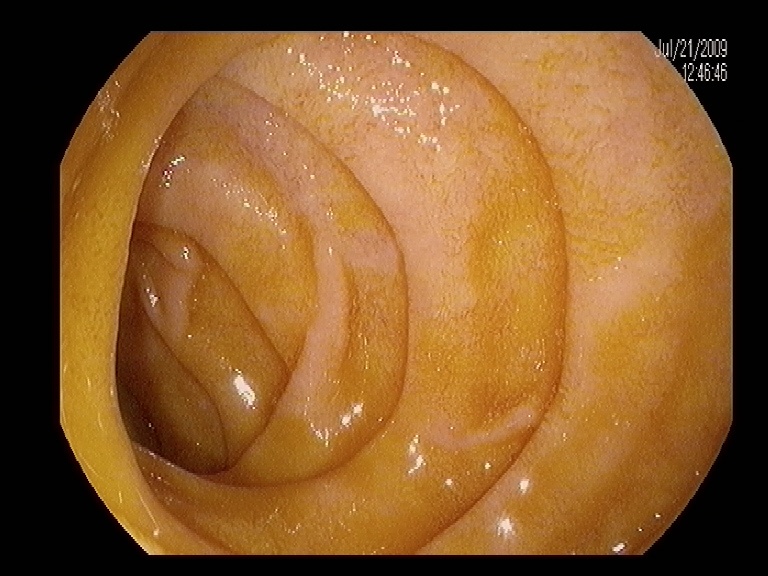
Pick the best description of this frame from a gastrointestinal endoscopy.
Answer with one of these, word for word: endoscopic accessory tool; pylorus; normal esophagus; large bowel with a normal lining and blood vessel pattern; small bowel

small bowel